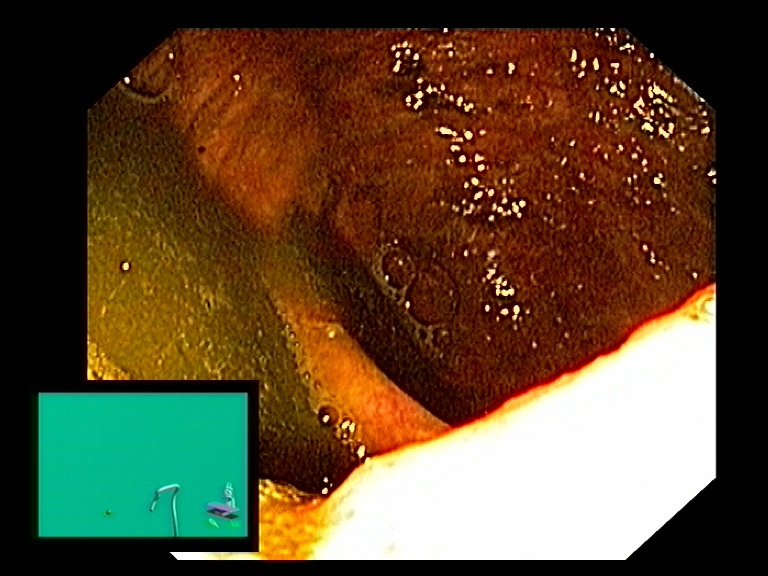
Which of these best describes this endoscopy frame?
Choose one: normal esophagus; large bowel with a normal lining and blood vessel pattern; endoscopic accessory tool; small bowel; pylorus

large bowel with a normal lining and blood vessel pattern